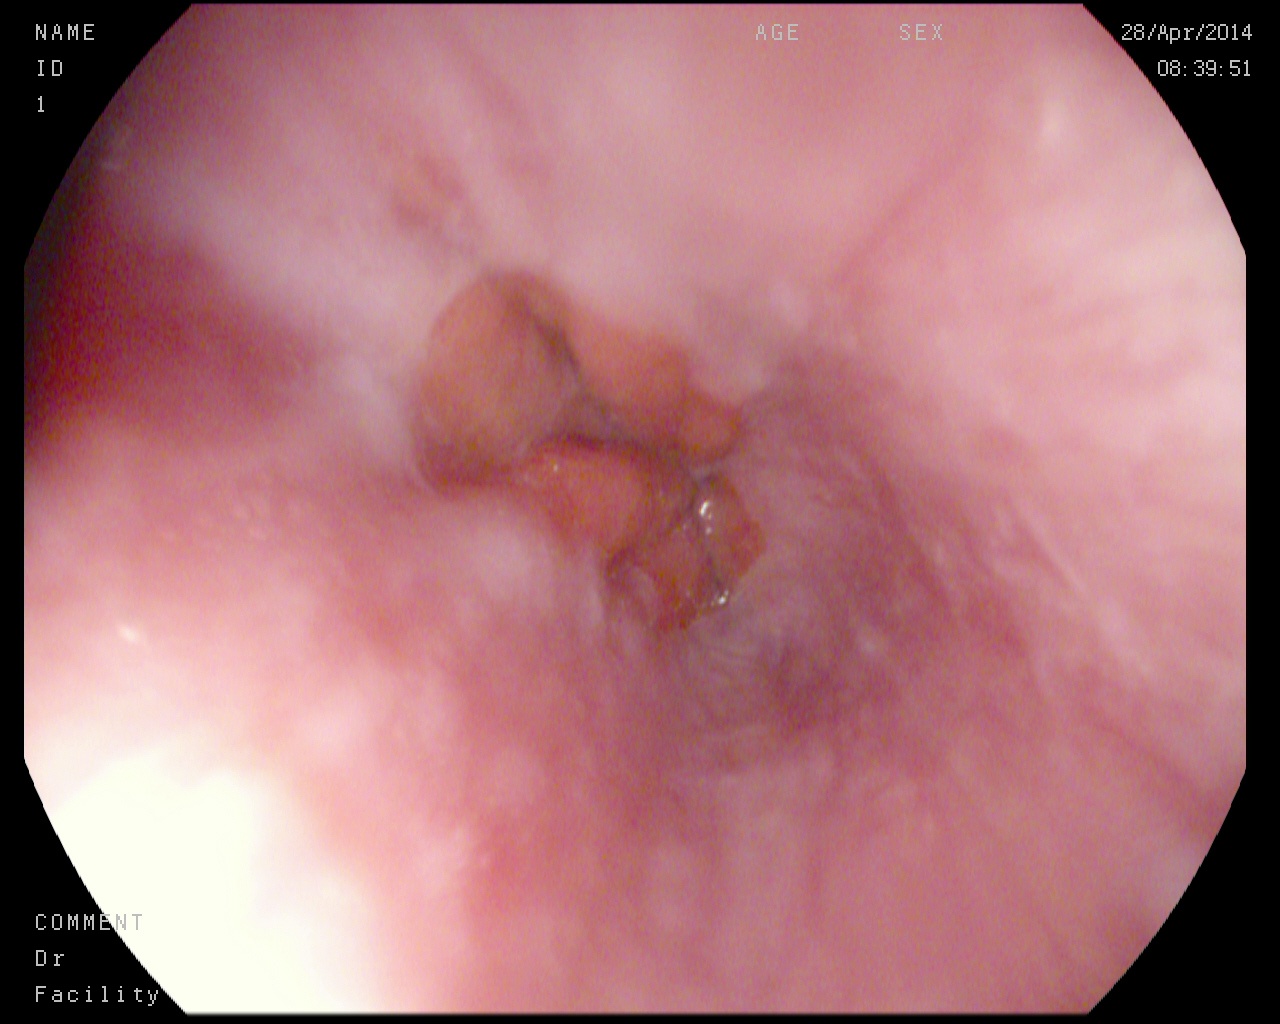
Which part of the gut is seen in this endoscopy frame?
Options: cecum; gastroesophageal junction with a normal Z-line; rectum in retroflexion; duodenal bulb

gastroesophageal junction with a normal Z-line